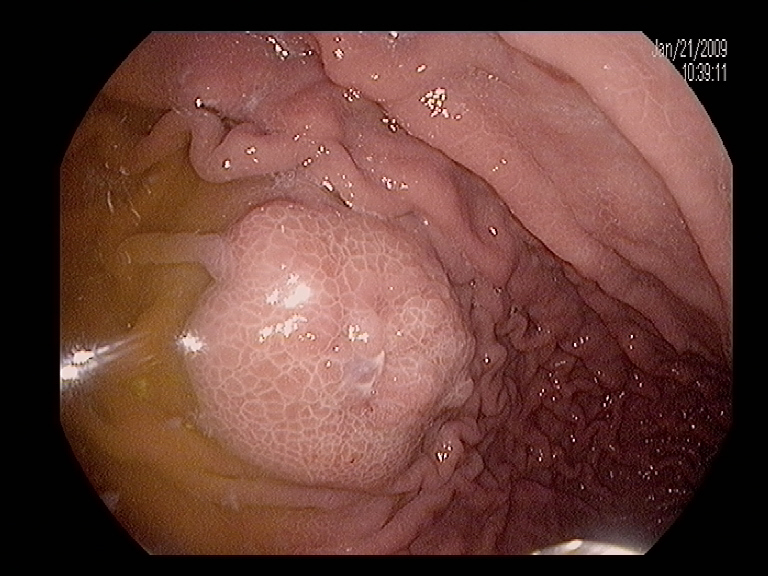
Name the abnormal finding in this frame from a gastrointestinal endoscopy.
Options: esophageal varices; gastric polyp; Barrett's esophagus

gastric polyp